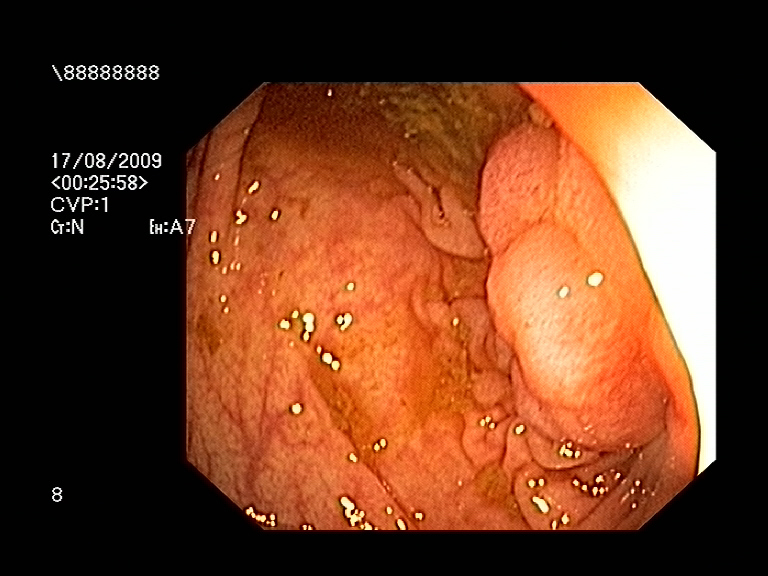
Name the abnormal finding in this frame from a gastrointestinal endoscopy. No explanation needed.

colon polyp